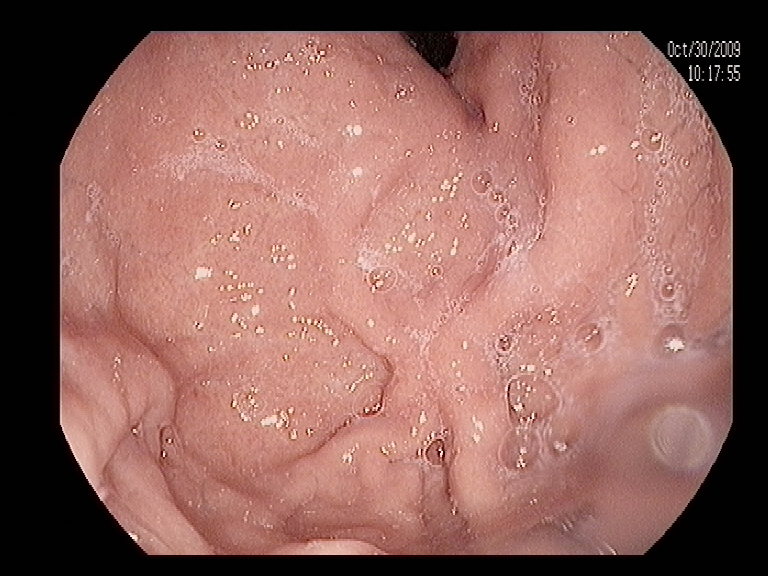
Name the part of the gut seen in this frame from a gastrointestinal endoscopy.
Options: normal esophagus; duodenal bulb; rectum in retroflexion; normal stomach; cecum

normal stomach